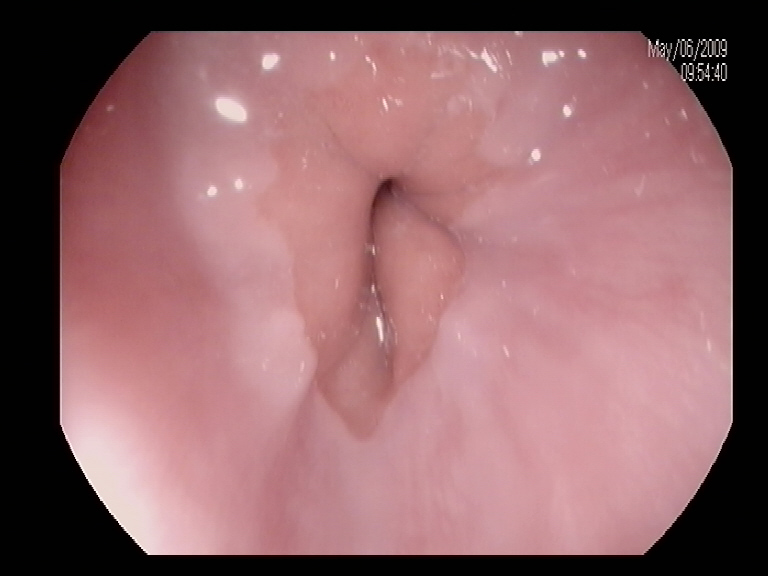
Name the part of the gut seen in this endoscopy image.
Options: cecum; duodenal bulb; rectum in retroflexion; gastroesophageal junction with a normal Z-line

gastroesophageal junction with a normal Z-line